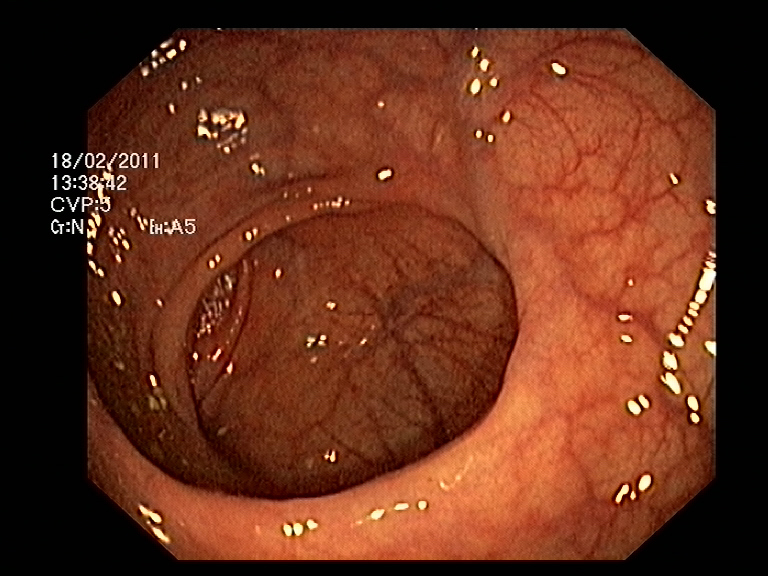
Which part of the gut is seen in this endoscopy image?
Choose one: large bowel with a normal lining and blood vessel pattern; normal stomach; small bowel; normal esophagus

large bowel with a normal lining and blood vessel pattern